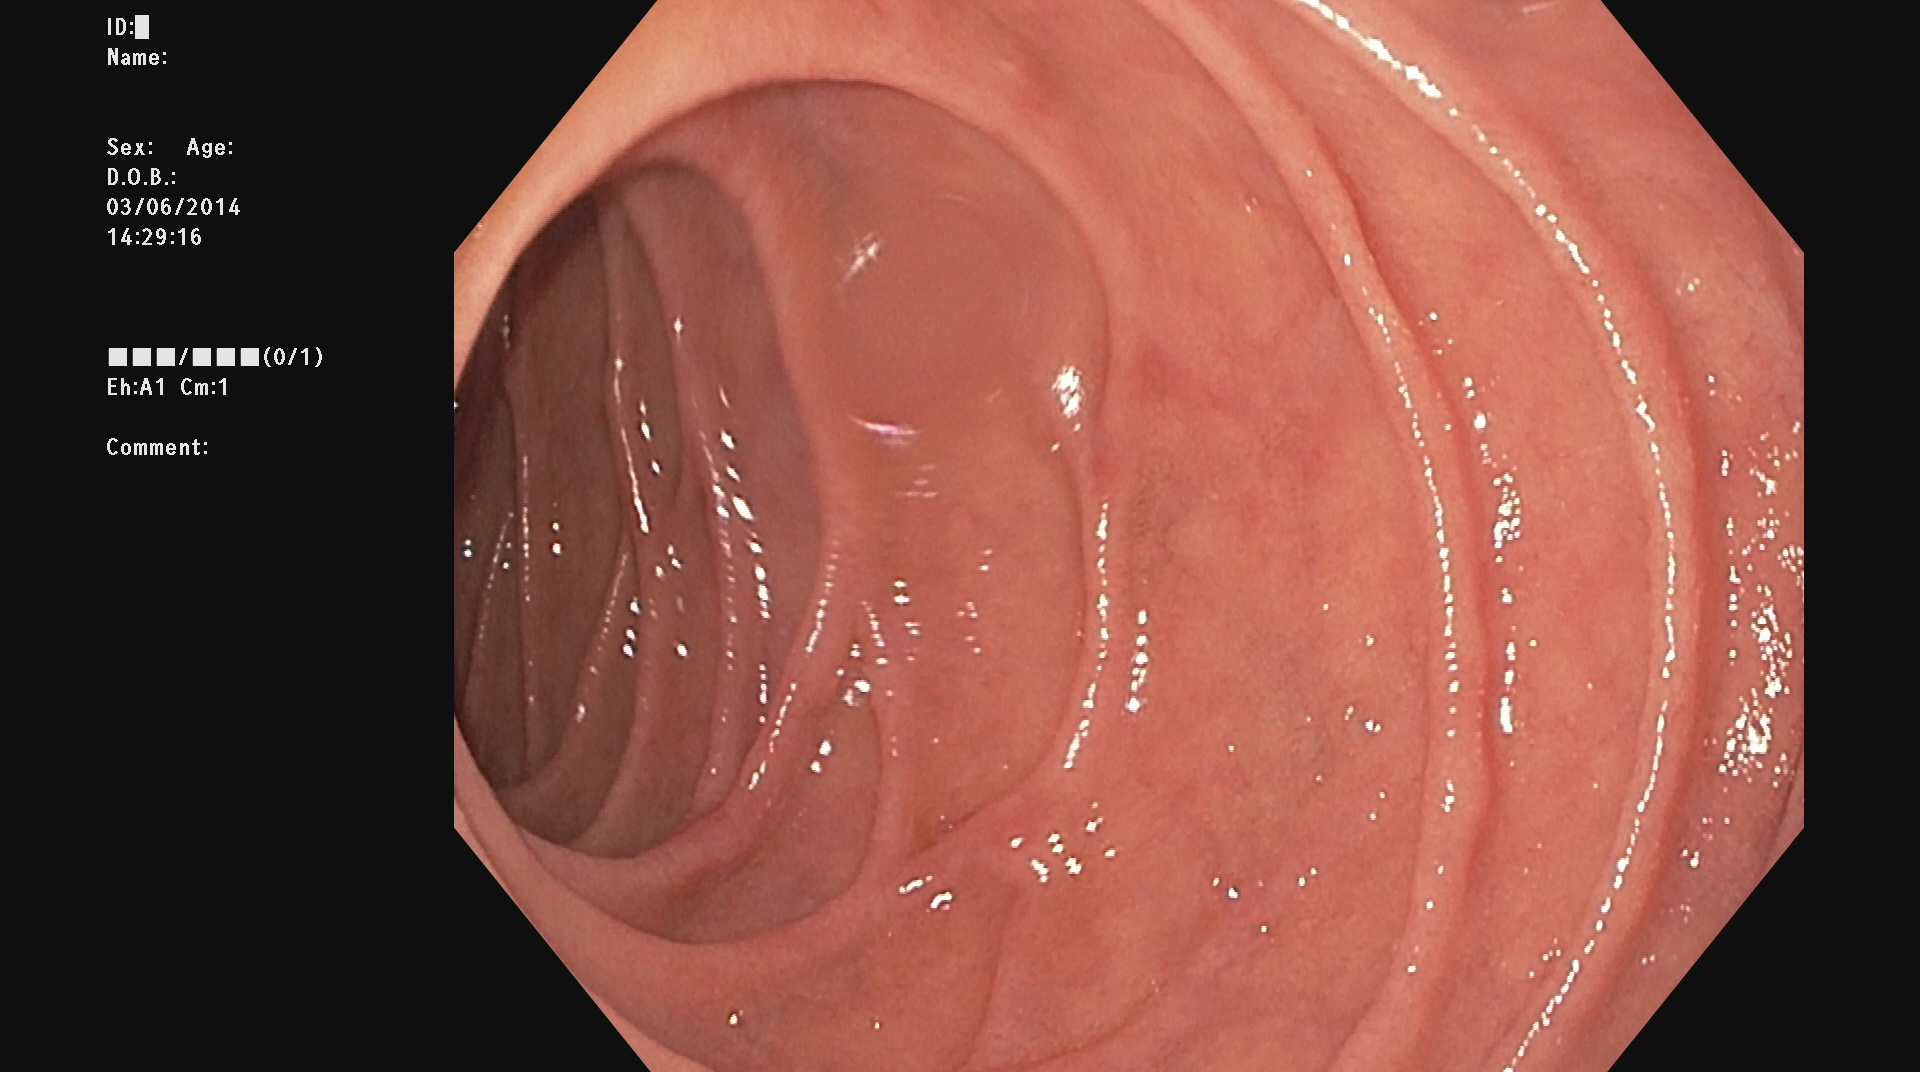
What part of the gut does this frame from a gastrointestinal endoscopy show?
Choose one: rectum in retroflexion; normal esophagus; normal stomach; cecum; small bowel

small bowel